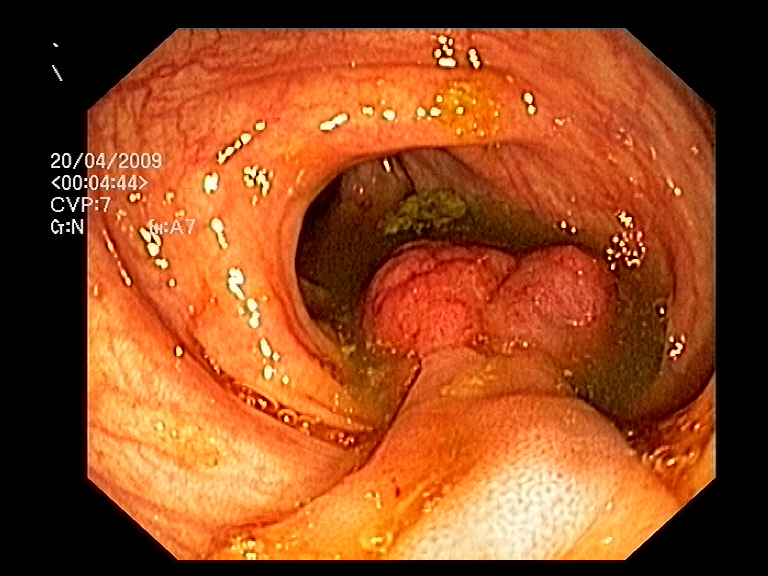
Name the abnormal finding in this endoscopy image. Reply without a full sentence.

colon polyp